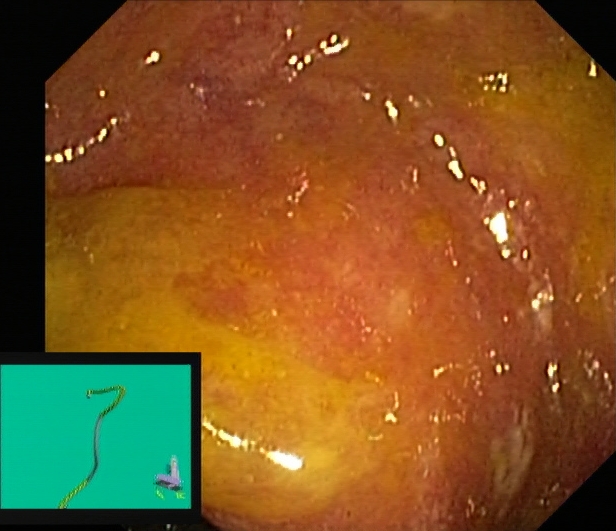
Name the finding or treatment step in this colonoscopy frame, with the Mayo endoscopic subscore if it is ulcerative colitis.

ulcerative colitis, Mayo endoscopic subscore 2